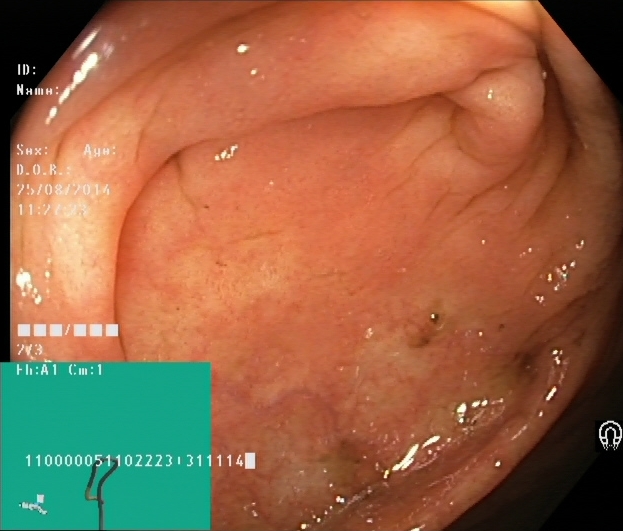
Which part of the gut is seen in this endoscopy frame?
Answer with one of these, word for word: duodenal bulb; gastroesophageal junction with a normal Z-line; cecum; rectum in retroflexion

cecum